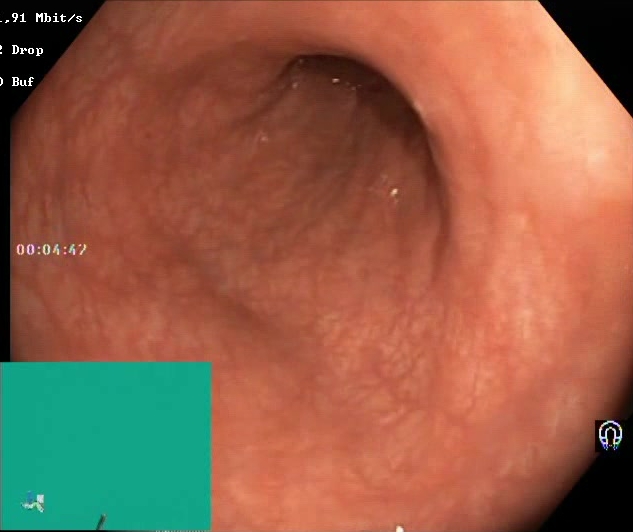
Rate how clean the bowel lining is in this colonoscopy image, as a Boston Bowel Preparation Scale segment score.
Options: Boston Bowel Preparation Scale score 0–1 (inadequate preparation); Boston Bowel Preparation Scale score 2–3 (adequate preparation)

Boston Bowel Preparation Scale score 2–3 (adequate preparation)